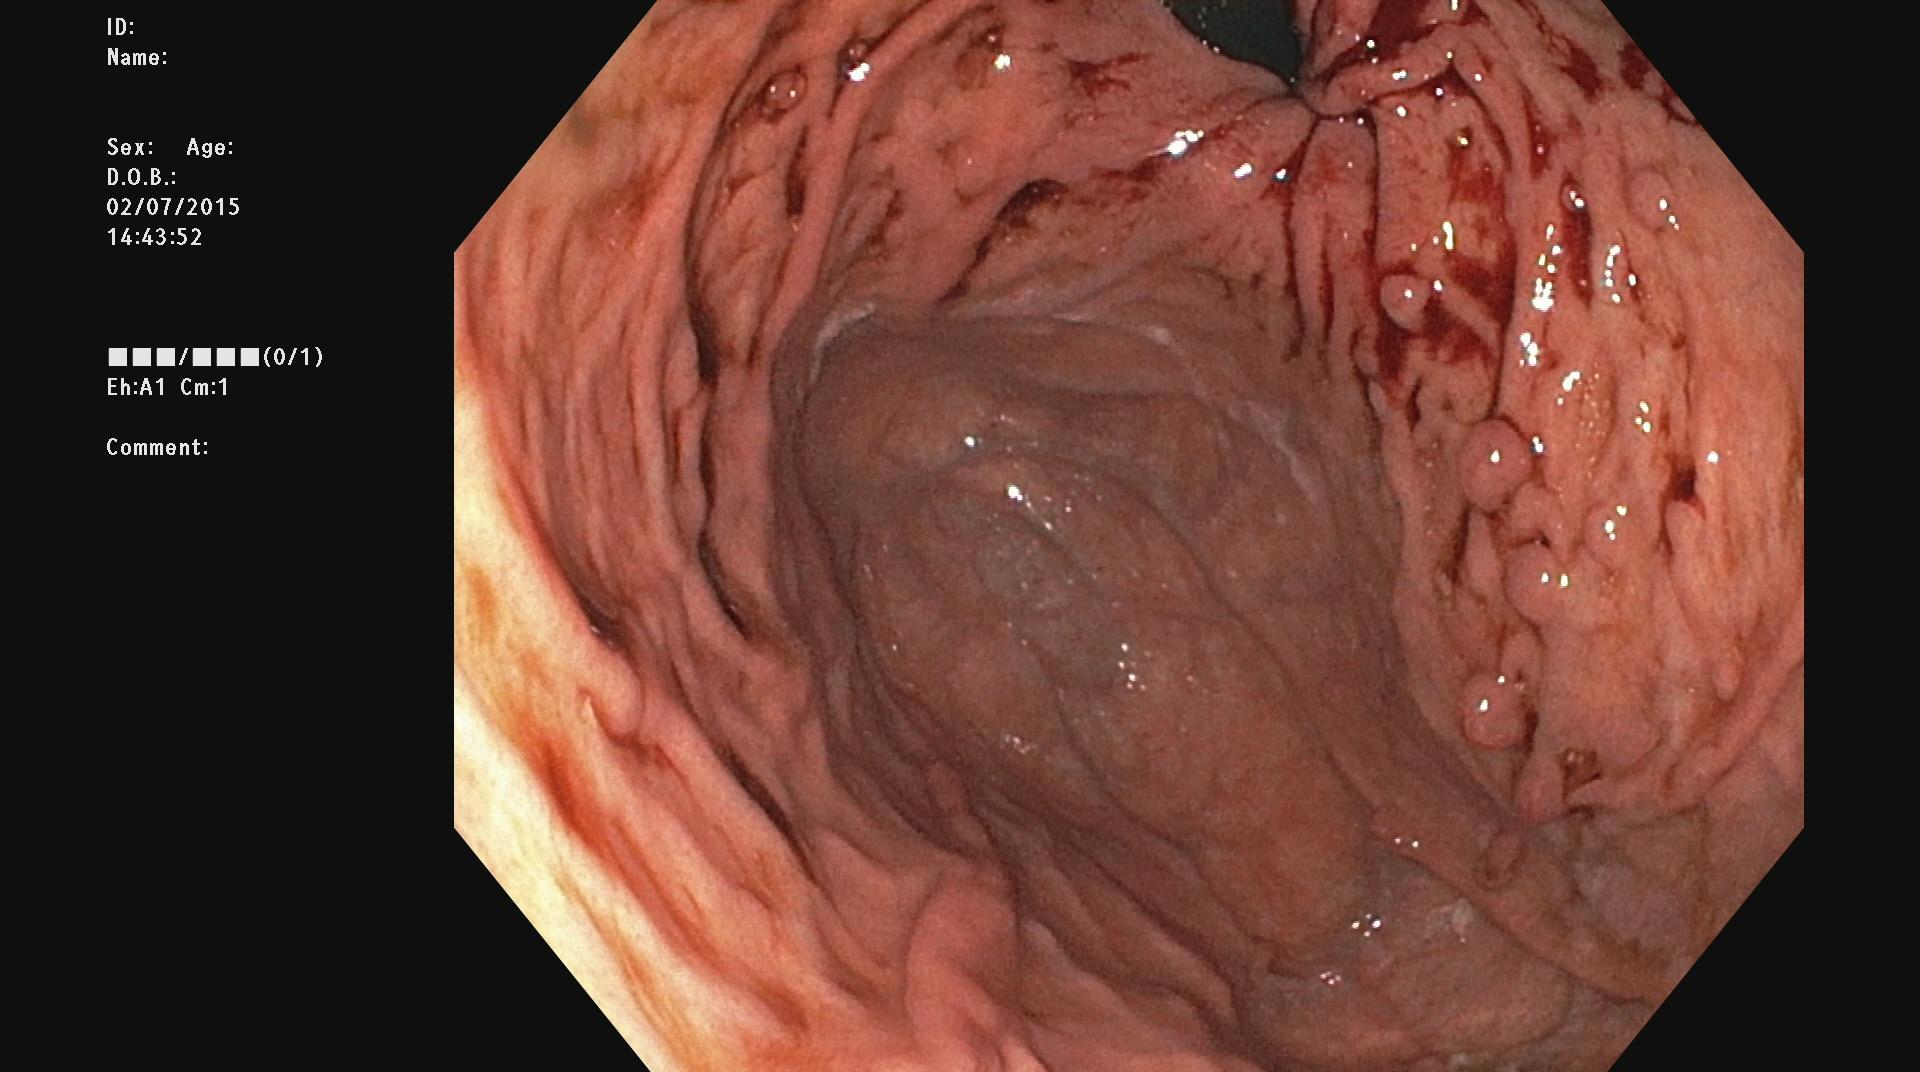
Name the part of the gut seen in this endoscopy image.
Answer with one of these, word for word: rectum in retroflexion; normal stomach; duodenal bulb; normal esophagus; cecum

normal stomach